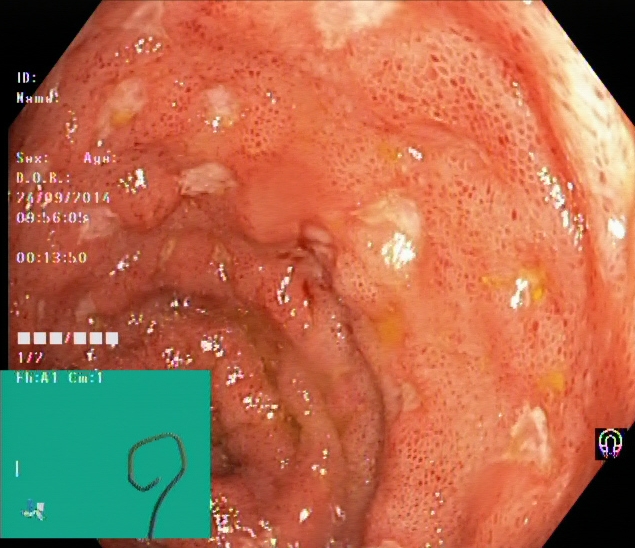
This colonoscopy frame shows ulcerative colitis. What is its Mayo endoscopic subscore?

ulcerative colitis, Mayo endoscopic subscore 3